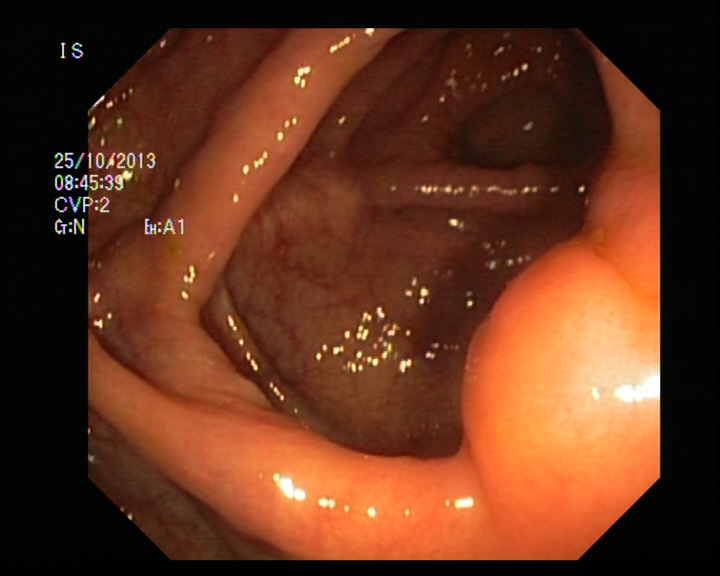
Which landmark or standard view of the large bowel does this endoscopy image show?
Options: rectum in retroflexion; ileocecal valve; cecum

ileocecal valve